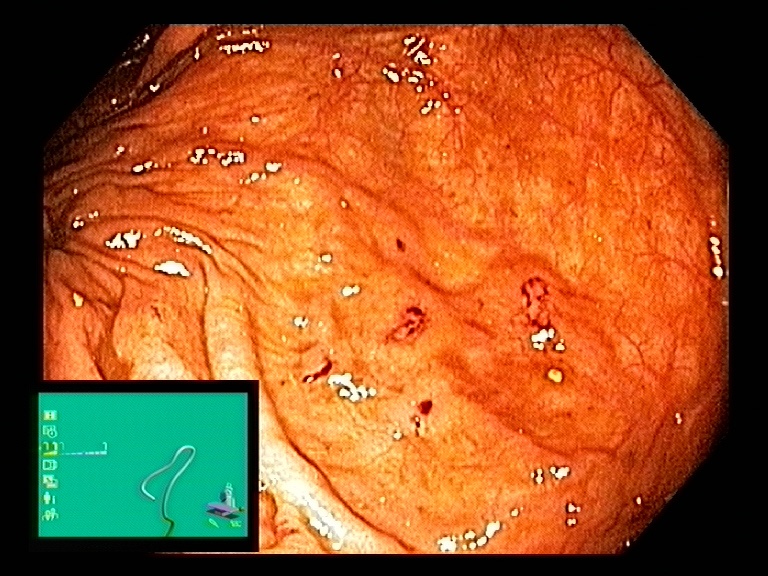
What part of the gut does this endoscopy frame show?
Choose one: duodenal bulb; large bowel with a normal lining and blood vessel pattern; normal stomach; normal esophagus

large bowel with a normal lining and blood vessel pattern